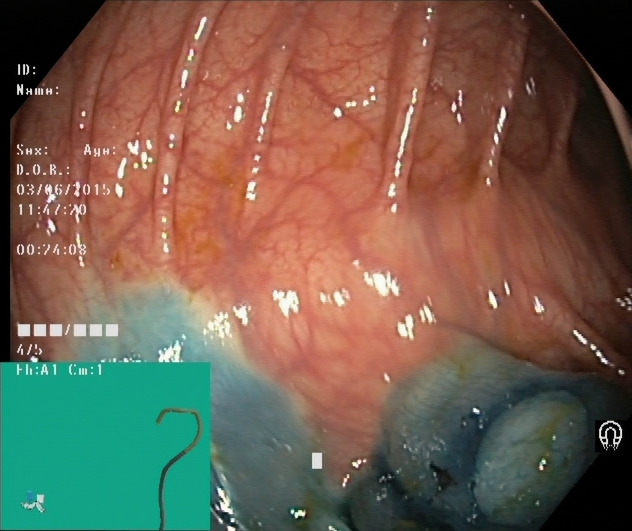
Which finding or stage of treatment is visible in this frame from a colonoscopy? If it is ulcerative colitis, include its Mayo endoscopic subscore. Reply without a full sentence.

dyed and lifted polyp (pre-resection)